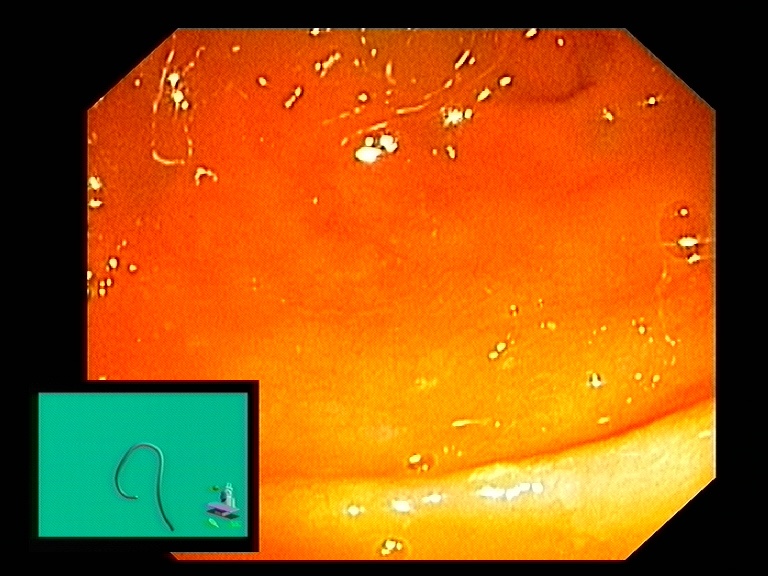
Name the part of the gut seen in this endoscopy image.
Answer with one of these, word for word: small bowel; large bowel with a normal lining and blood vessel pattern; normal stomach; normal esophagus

large bowel with a normal lining and blood vessel pattern